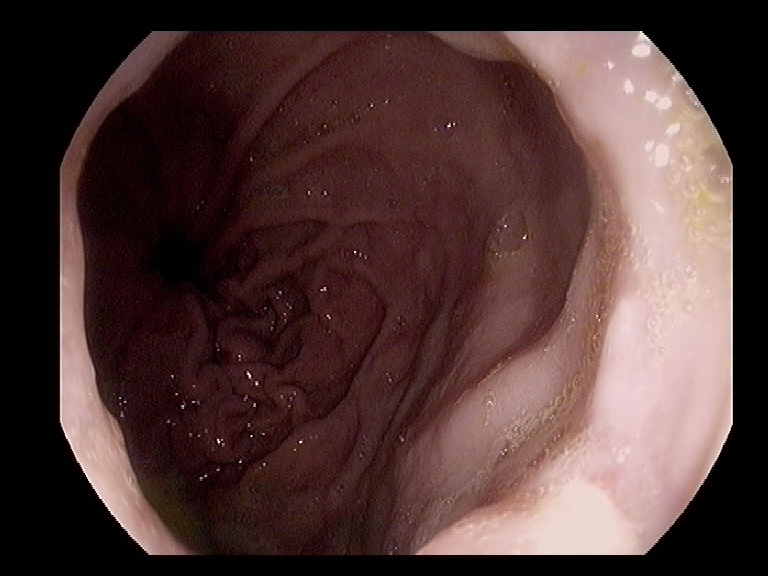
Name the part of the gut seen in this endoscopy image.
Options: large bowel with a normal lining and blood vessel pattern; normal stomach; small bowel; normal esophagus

normal stomach